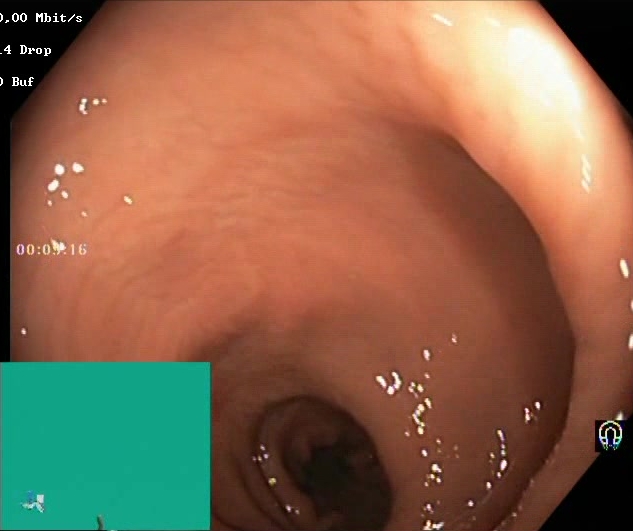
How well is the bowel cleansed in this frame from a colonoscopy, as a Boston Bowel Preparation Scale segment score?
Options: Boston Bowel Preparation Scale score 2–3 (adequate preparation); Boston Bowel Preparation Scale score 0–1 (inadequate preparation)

Boston Bowel Preparation Scale score 2–3 (adequate preparation)